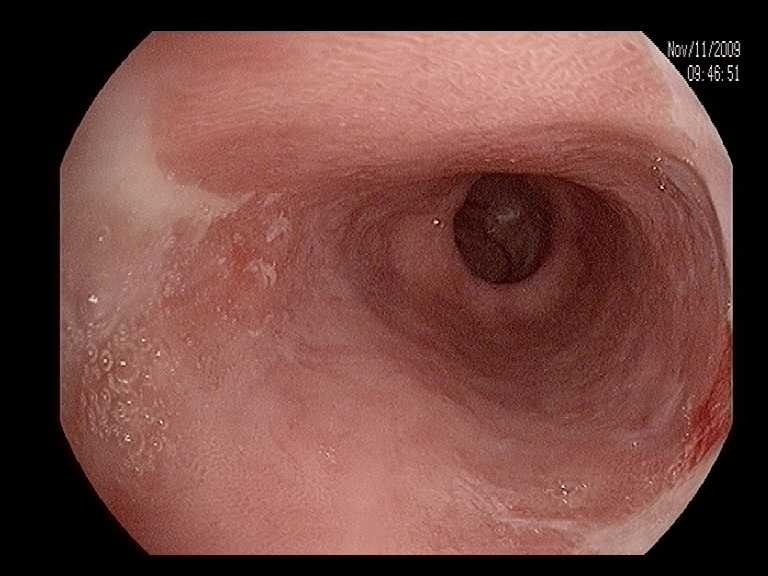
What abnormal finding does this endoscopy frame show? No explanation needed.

Barrett's esophagus